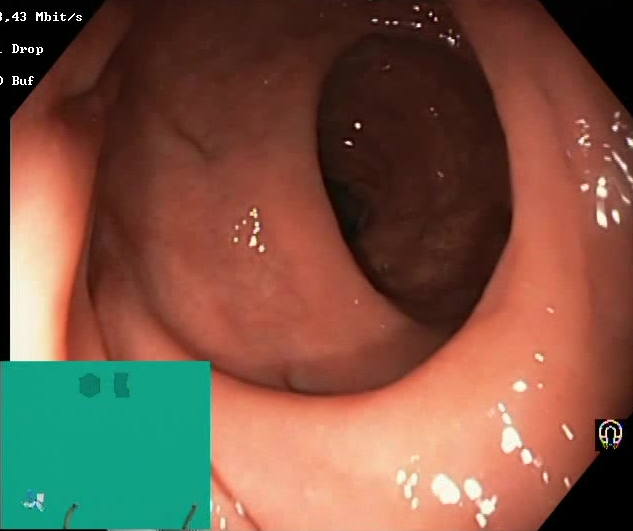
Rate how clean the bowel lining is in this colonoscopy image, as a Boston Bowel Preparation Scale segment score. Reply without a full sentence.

Boston Bowel Preparation Scale score 2–3 (adequate preparation)